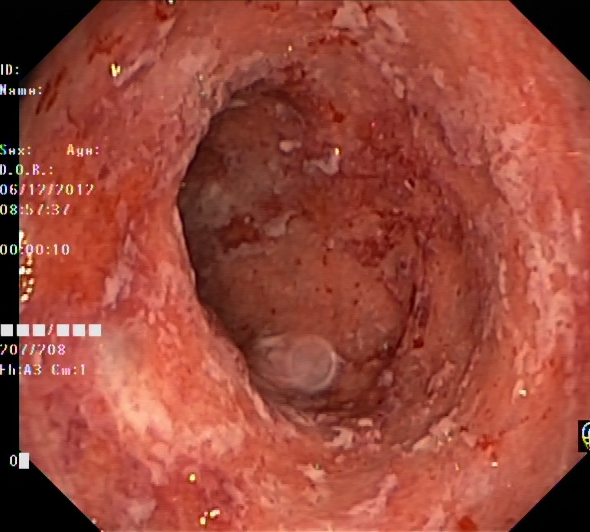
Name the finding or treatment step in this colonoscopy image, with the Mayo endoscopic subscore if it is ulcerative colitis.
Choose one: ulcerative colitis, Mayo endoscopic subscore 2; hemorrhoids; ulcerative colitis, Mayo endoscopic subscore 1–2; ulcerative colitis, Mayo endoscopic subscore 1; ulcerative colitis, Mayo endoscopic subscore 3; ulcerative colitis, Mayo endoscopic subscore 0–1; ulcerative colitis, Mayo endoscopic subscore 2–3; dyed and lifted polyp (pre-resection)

ulcerative colitis, Mayo endoscopic subscore 3